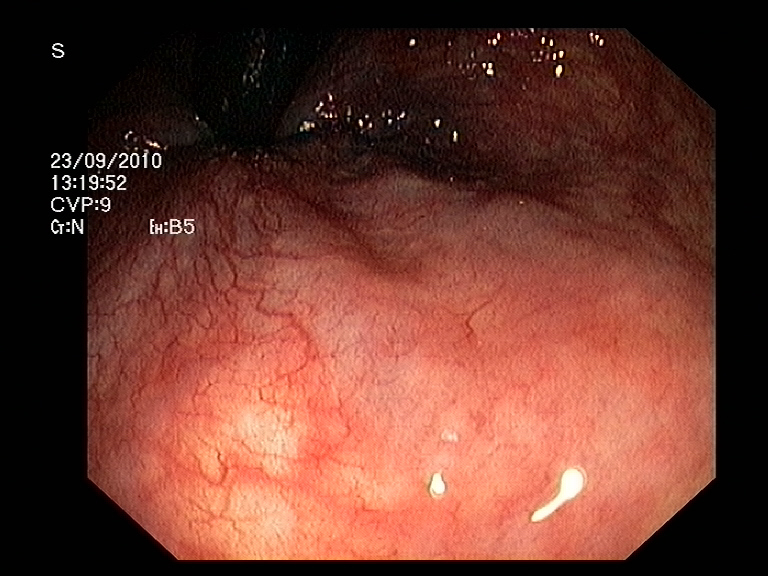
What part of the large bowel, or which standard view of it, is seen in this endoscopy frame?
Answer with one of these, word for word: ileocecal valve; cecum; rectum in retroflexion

rectum in retroflexion